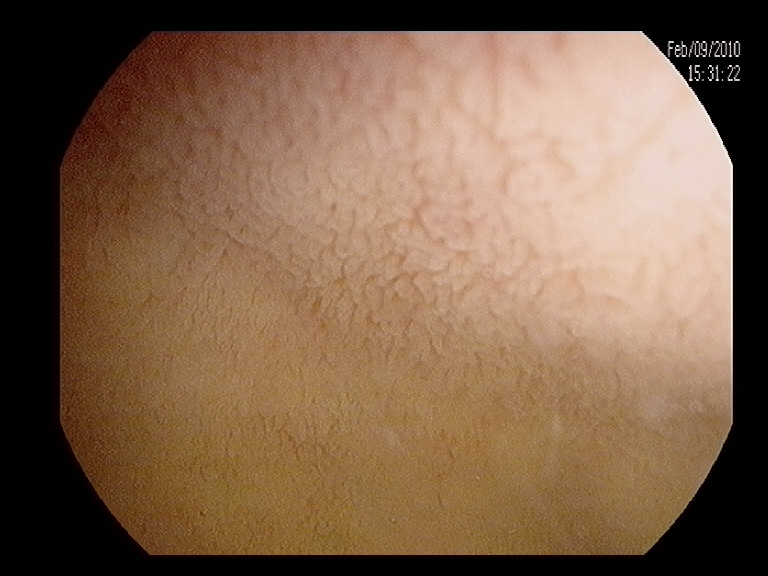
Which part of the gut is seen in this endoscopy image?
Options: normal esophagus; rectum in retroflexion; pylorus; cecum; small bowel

small bowel